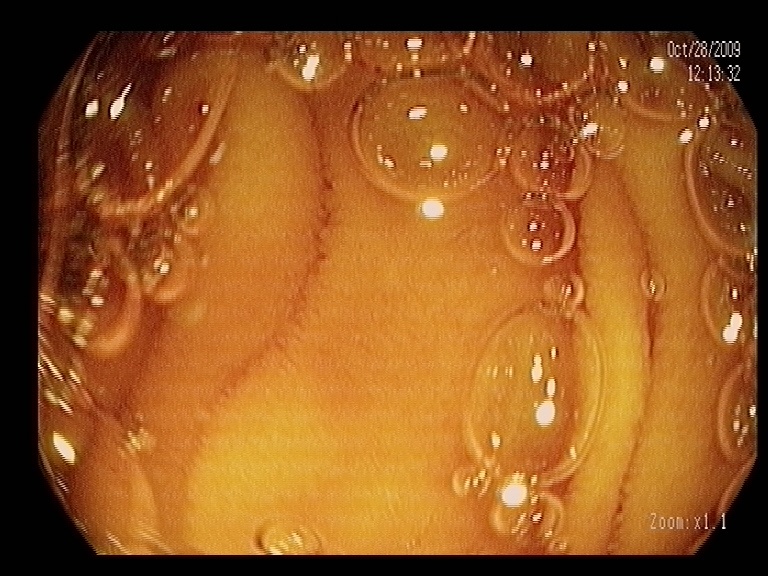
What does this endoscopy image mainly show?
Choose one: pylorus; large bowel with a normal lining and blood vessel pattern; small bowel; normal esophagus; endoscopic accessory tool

small bowel